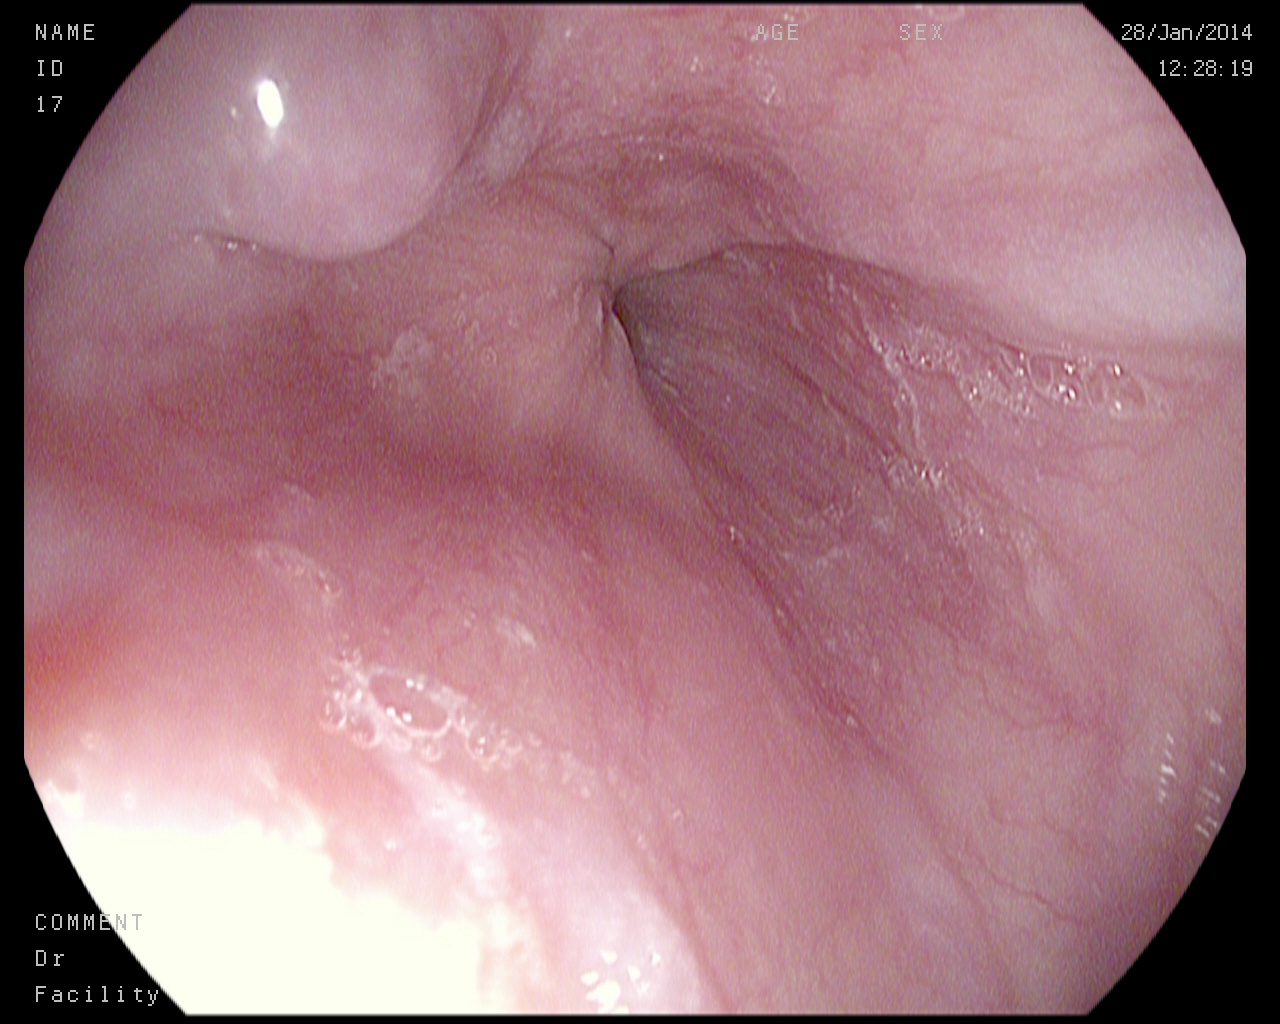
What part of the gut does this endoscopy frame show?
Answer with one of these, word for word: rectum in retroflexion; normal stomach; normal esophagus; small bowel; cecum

normal esophagus